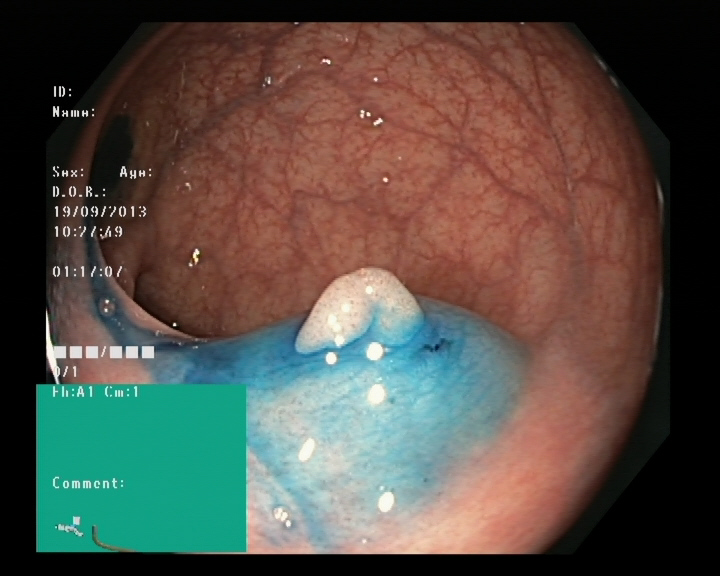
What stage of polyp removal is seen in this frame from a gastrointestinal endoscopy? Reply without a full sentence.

dyed and lifted polyp (pre-resection)